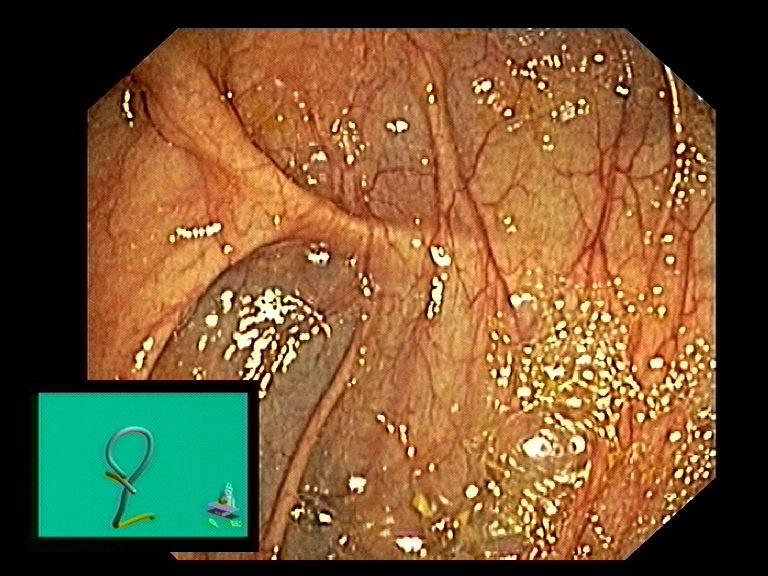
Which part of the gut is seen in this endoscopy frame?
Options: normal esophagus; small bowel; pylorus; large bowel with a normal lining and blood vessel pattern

large bowel with a normal lining and blood vessel pattern